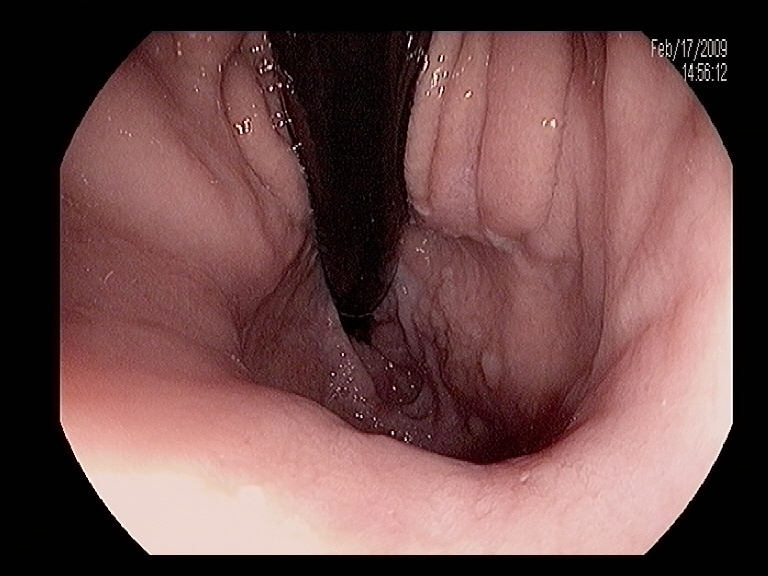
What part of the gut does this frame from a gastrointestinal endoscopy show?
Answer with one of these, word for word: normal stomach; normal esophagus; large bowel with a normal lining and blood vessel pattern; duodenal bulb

normal stomach